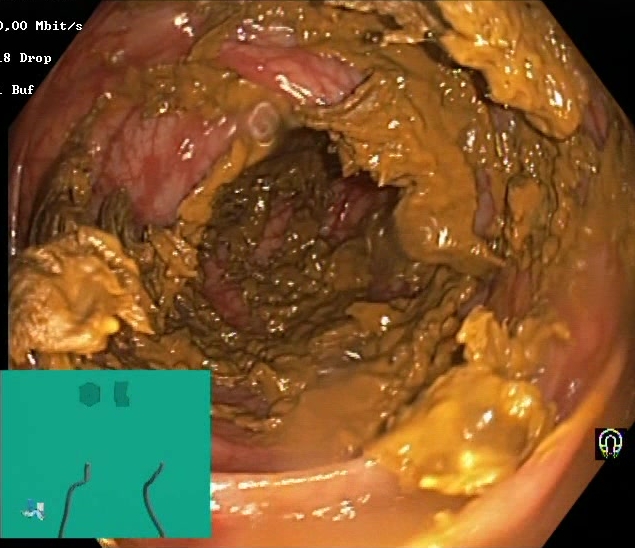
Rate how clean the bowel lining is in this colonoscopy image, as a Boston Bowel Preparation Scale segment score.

Boston Bowel Preparation Scale score 0–1 (inadequate preparation)